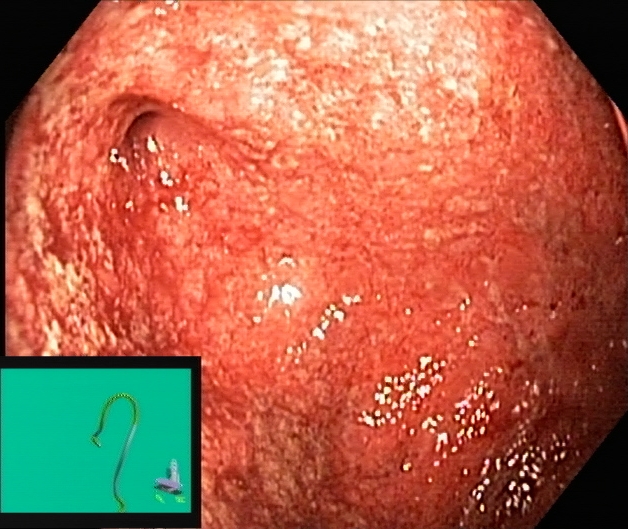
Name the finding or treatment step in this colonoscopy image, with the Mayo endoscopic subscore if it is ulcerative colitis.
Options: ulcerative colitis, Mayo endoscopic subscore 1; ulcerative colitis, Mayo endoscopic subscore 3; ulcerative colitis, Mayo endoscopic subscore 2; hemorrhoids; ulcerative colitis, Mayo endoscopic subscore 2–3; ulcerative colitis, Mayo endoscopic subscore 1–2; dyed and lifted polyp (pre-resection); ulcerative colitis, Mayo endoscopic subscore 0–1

ulcerative colitis, Mayo endoscopic subscore 3